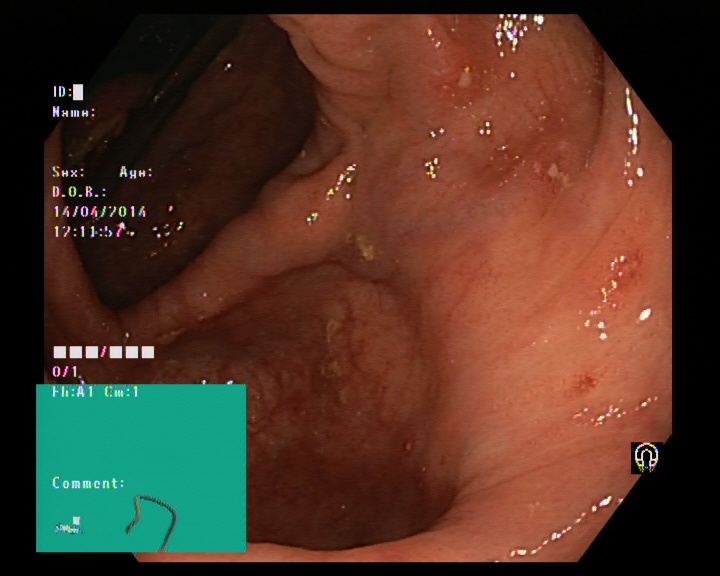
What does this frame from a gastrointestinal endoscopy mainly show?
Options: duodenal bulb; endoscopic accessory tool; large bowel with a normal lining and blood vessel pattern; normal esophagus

large bowel with a normal lining and blood vessel pattern